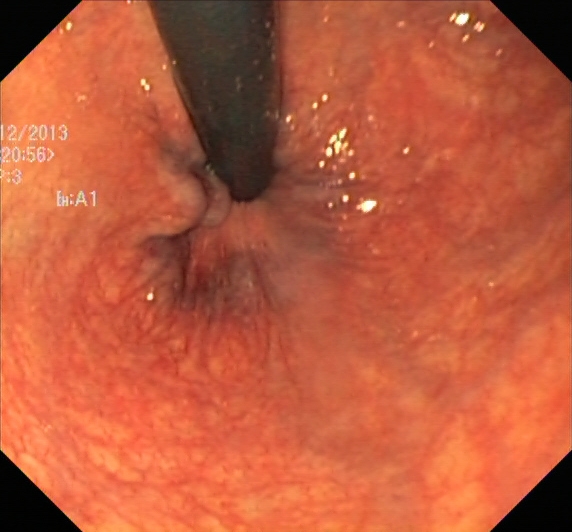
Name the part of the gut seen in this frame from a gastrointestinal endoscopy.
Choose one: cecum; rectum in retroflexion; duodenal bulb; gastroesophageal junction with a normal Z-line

rectum in retroflexion